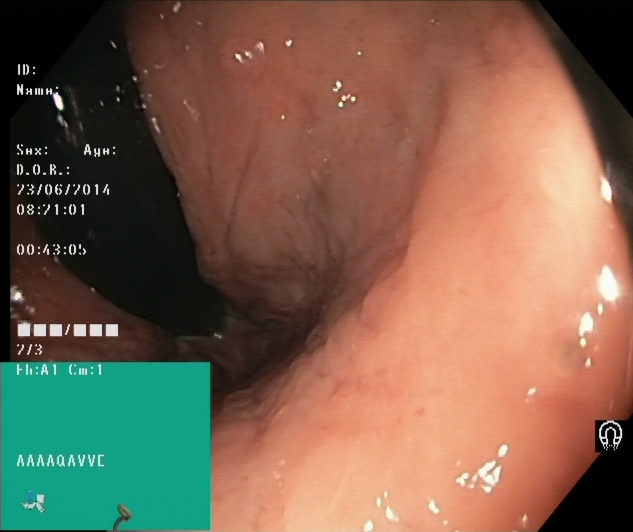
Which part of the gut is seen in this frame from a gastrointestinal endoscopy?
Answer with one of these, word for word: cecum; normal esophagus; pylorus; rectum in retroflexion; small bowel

rectum in retroflexion